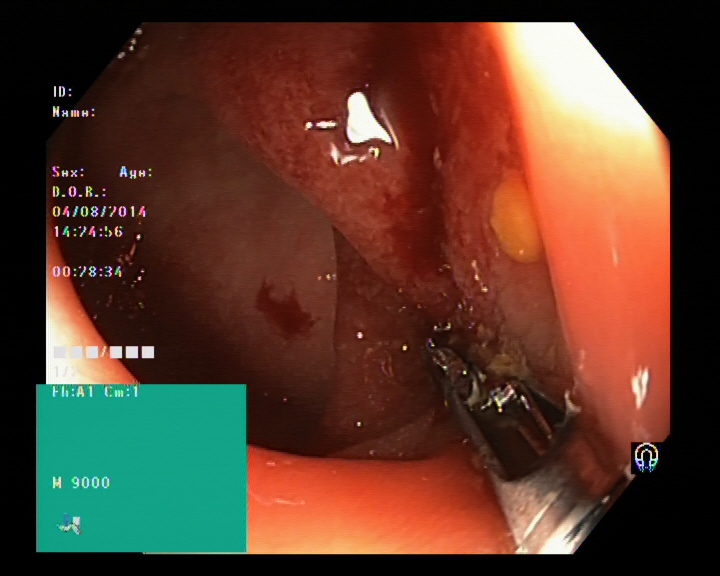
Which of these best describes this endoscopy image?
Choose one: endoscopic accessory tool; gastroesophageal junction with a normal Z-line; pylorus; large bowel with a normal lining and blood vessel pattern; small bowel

endoscopic accessory tool